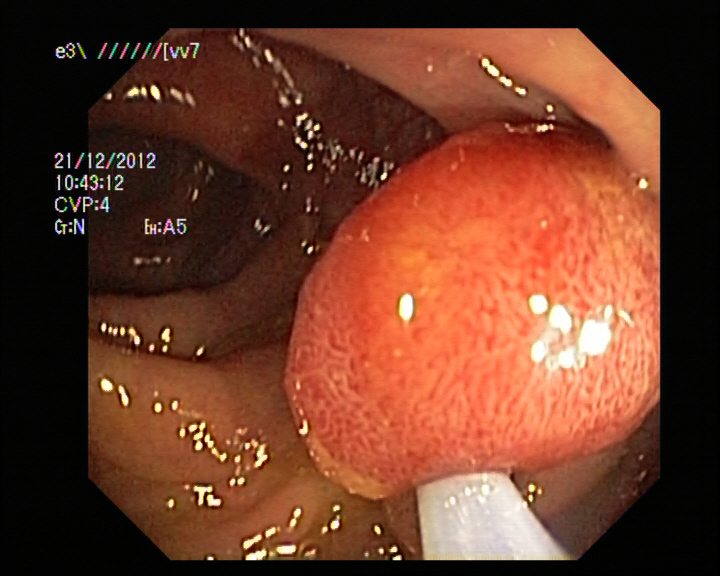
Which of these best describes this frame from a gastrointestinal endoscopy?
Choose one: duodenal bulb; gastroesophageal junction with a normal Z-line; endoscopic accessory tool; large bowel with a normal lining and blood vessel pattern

endoscopic accessory tool